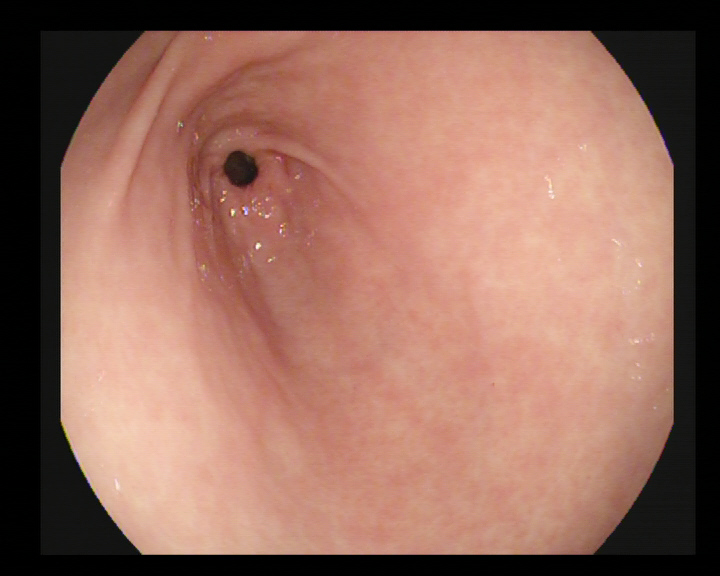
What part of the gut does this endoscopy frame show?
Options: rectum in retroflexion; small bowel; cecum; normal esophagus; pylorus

pylorus